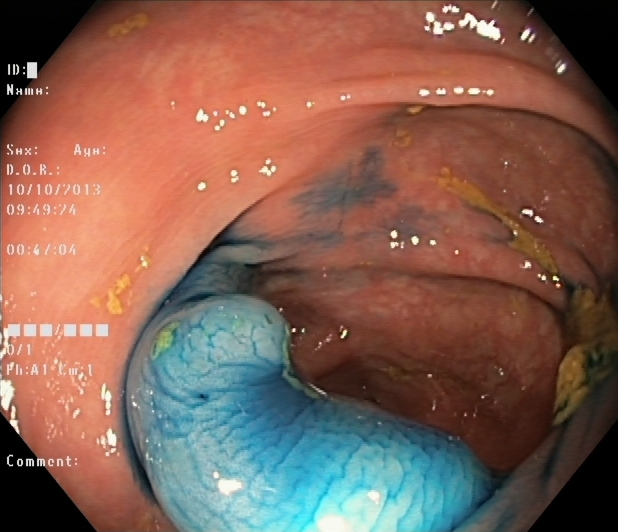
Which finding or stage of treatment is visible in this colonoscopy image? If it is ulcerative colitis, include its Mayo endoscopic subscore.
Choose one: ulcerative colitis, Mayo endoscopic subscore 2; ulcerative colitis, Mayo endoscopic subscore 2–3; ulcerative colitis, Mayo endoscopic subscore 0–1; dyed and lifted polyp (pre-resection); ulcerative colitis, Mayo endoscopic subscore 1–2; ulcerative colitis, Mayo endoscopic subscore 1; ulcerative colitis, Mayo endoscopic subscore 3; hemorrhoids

dyed and lifted polyp (pre-resection)